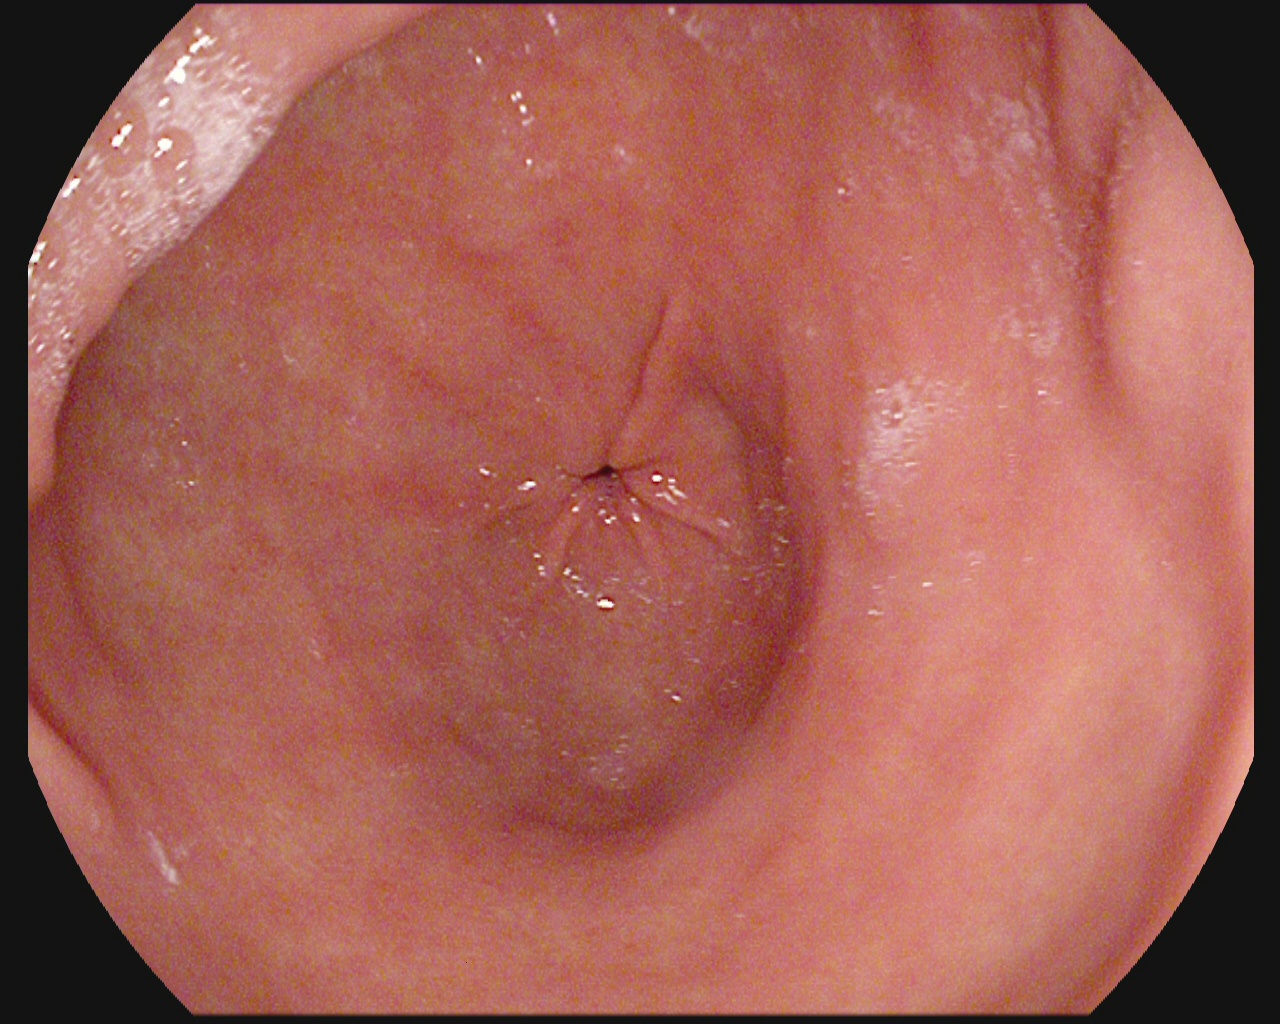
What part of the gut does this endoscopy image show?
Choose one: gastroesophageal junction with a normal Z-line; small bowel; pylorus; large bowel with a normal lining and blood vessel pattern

pylorus